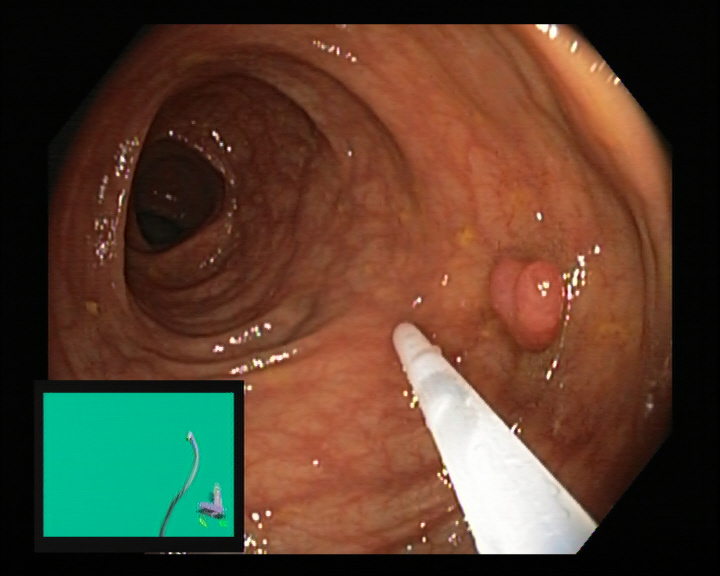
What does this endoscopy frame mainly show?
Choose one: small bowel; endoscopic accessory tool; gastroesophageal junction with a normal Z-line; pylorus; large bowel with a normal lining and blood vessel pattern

endoscopic accessory tool